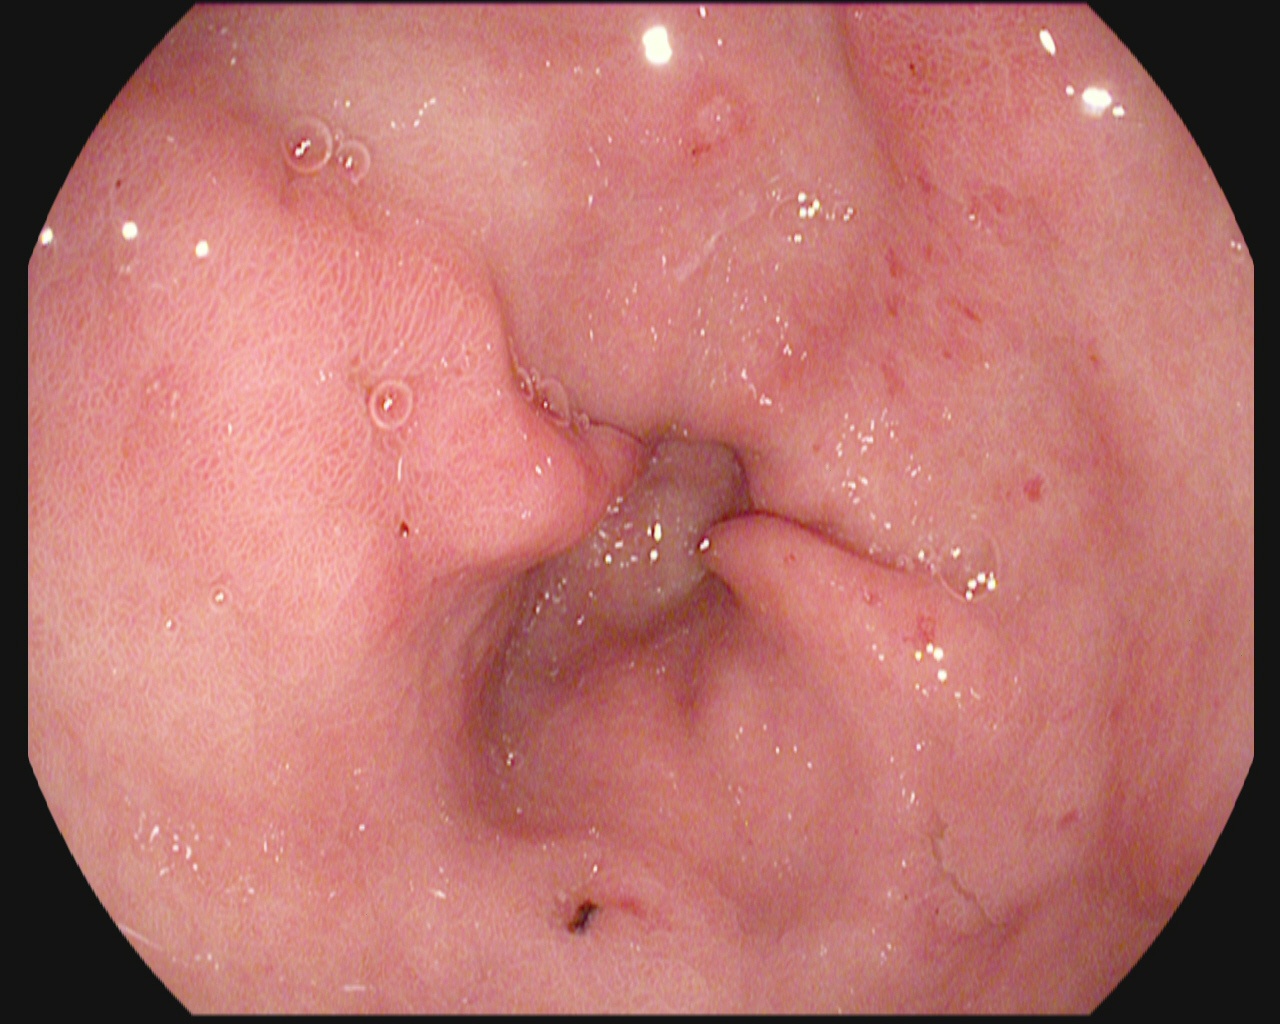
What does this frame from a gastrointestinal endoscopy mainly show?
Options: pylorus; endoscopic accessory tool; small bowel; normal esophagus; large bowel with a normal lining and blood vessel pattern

pylorus